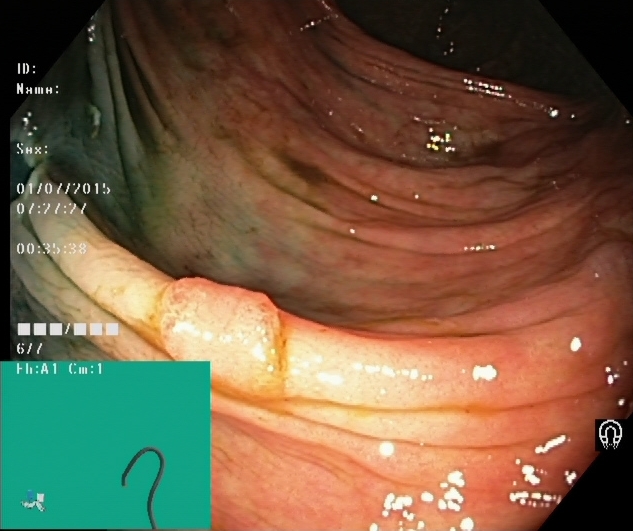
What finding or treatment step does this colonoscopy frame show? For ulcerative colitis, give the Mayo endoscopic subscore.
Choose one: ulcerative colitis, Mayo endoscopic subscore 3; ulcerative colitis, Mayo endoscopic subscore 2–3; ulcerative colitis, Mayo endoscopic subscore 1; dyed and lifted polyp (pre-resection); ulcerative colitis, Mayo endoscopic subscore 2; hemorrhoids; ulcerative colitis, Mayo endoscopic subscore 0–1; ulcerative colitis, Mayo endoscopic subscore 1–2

dyed and lifted polyp (pre-resection)